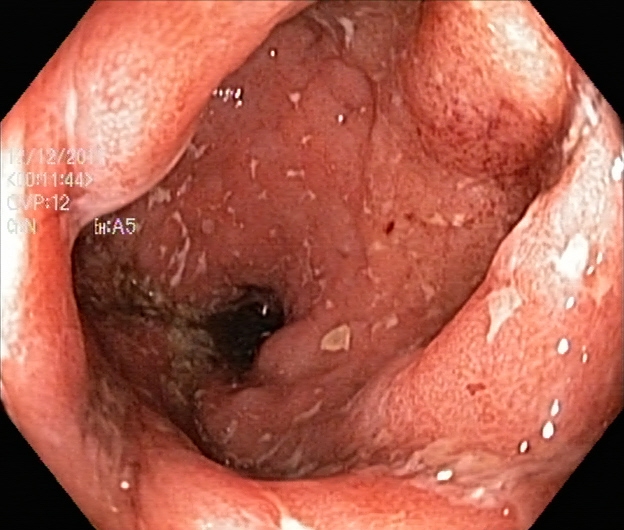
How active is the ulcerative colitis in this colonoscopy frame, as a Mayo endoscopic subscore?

ulcerative colitis, Mayo endoscopic subscore 2